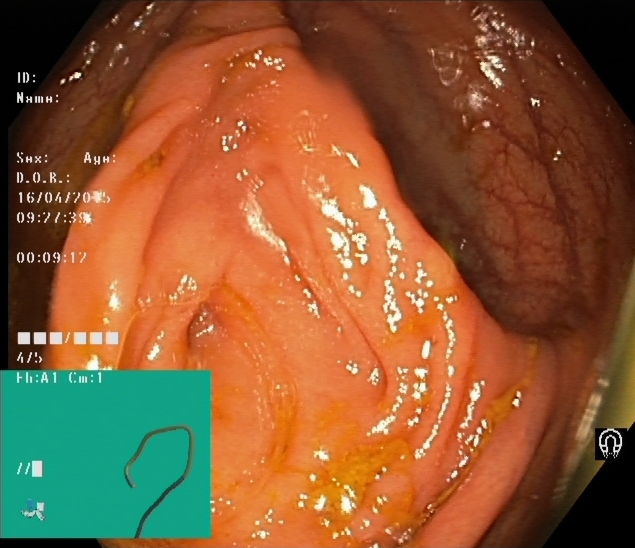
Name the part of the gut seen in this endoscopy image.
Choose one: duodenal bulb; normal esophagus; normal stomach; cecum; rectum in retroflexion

cecum